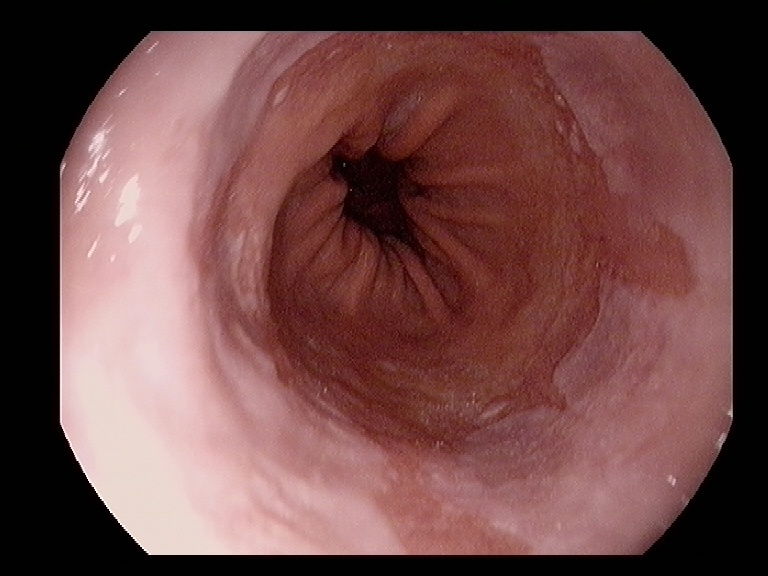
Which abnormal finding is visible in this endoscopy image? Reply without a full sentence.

Barrett's esophagus